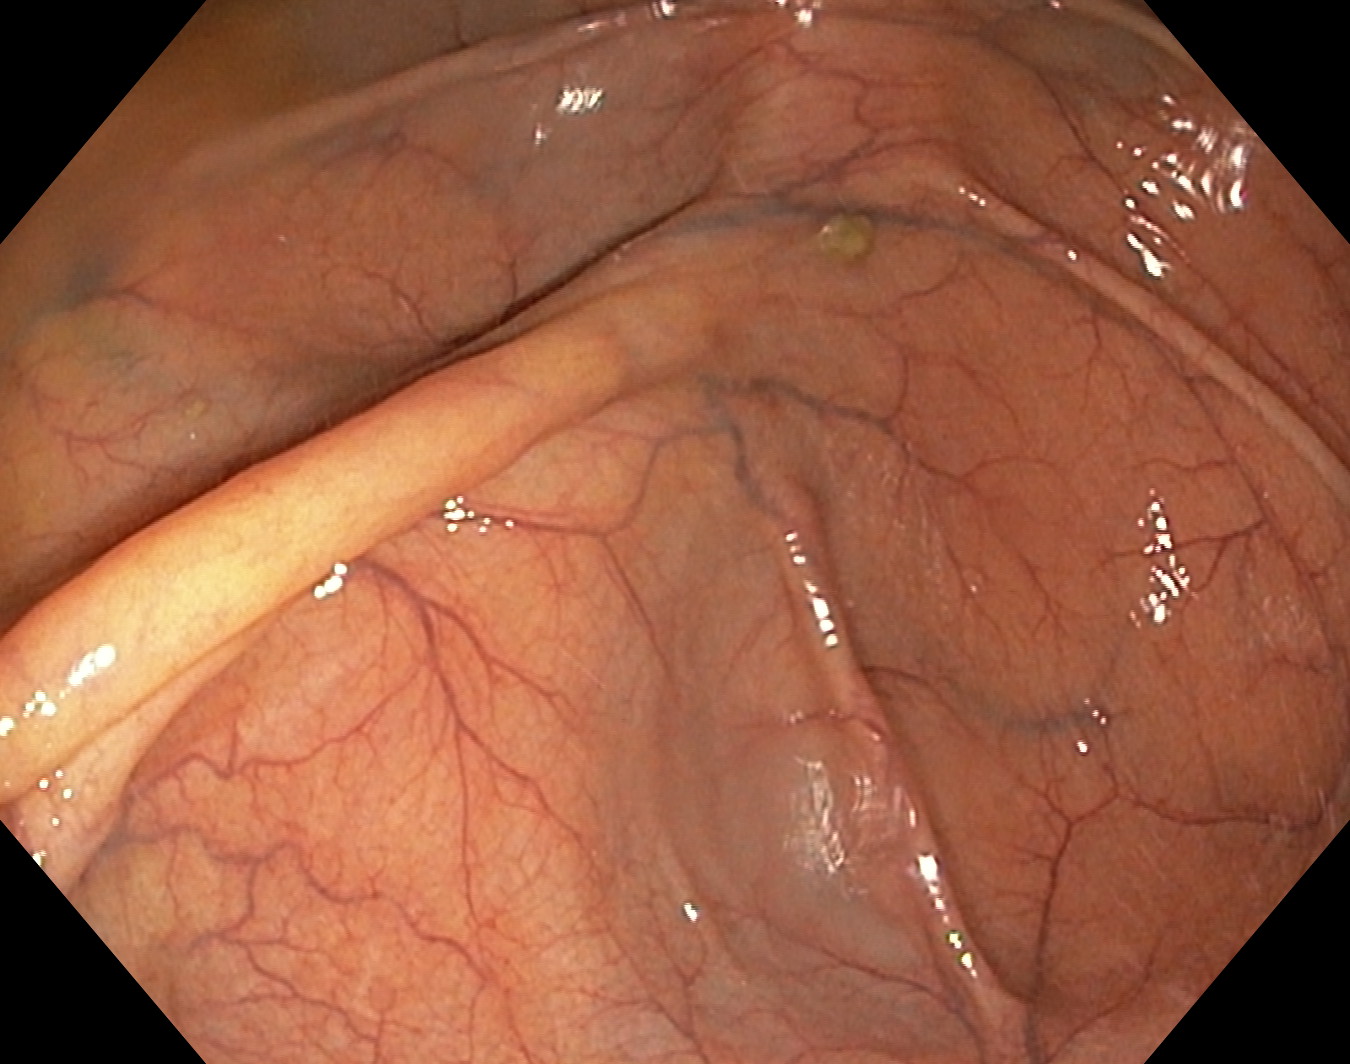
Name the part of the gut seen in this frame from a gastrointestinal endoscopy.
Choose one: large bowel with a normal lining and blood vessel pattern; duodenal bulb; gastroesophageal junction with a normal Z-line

large bowel with a normal lining and blood vessel pattern